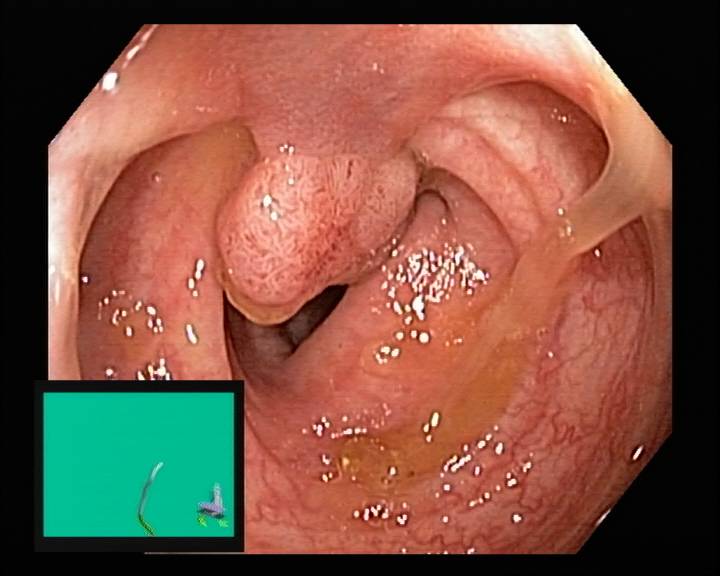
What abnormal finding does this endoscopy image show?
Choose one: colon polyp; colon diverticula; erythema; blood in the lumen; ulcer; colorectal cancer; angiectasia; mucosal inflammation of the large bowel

colon polyp